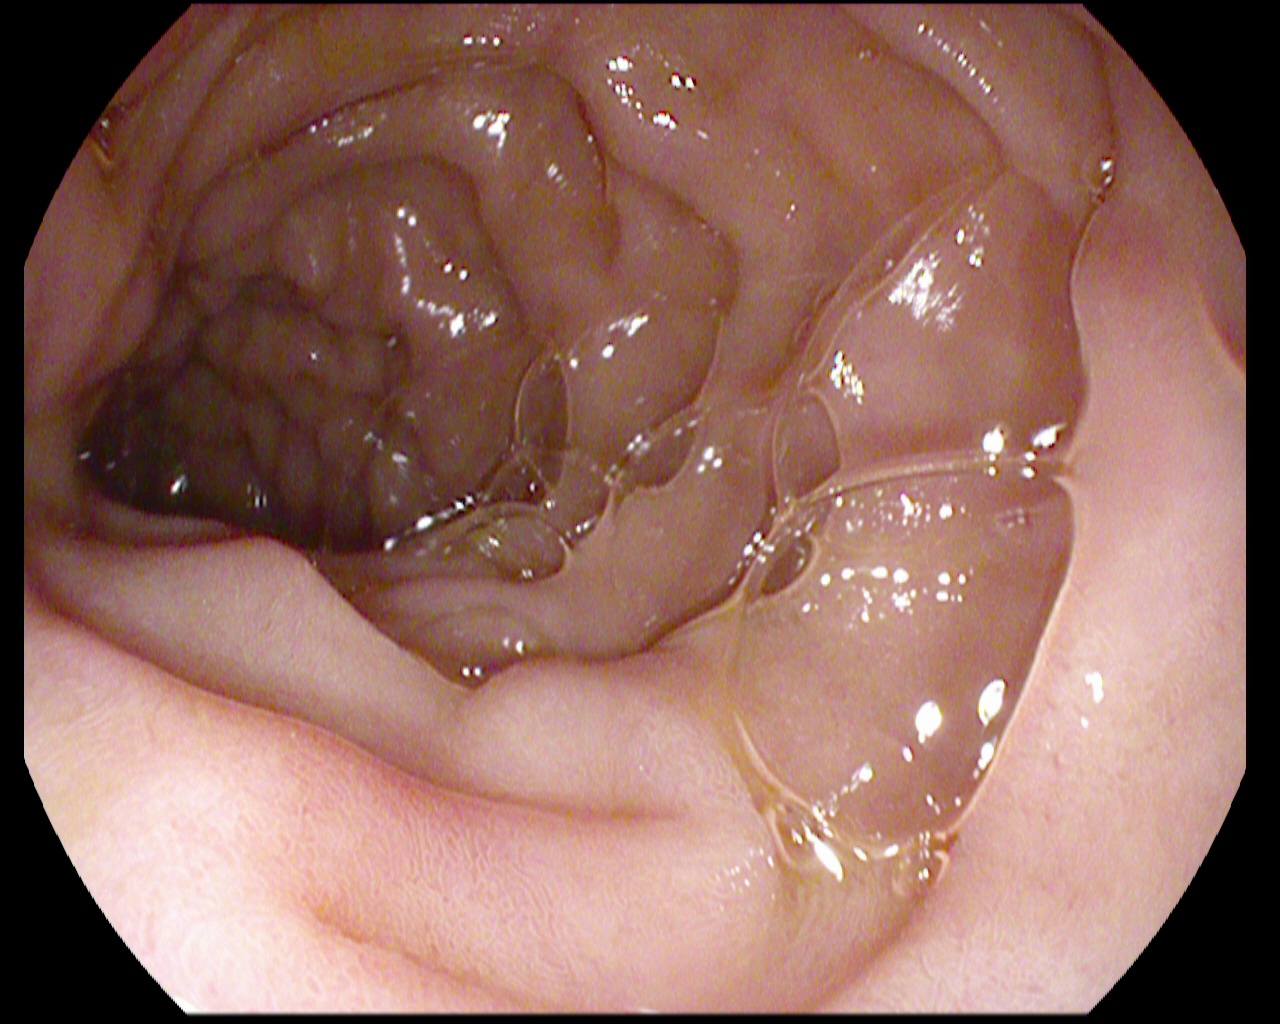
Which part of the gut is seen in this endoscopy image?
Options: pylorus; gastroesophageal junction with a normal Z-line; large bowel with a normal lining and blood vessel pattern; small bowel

small bowel